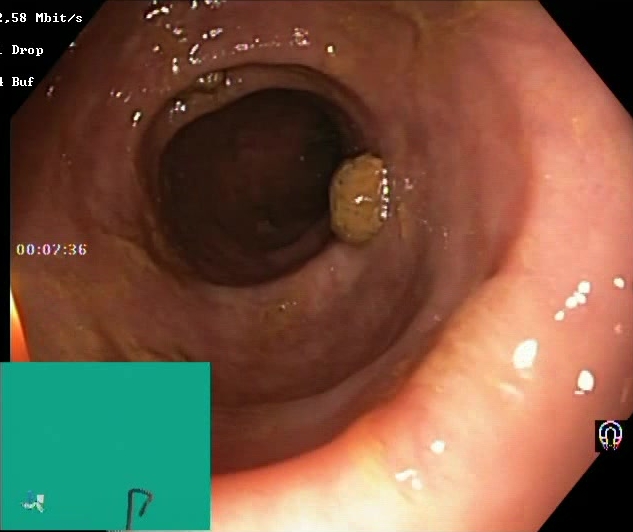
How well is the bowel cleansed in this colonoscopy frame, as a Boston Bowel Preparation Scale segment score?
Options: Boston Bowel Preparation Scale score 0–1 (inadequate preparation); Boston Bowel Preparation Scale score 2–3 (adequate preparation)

Boston Bowel Preparation Scale score 2–3 (adequate preparation)